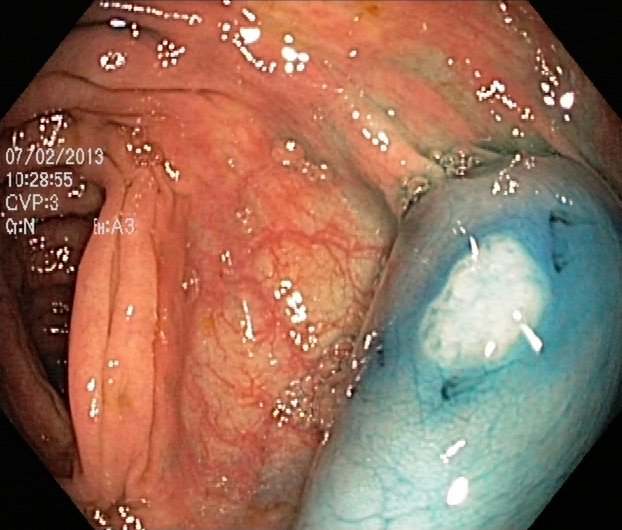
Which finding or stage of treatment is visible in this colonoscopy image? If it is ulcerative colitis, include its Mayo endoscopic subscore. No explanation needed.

dyed and lifted polyp (pre-resection)